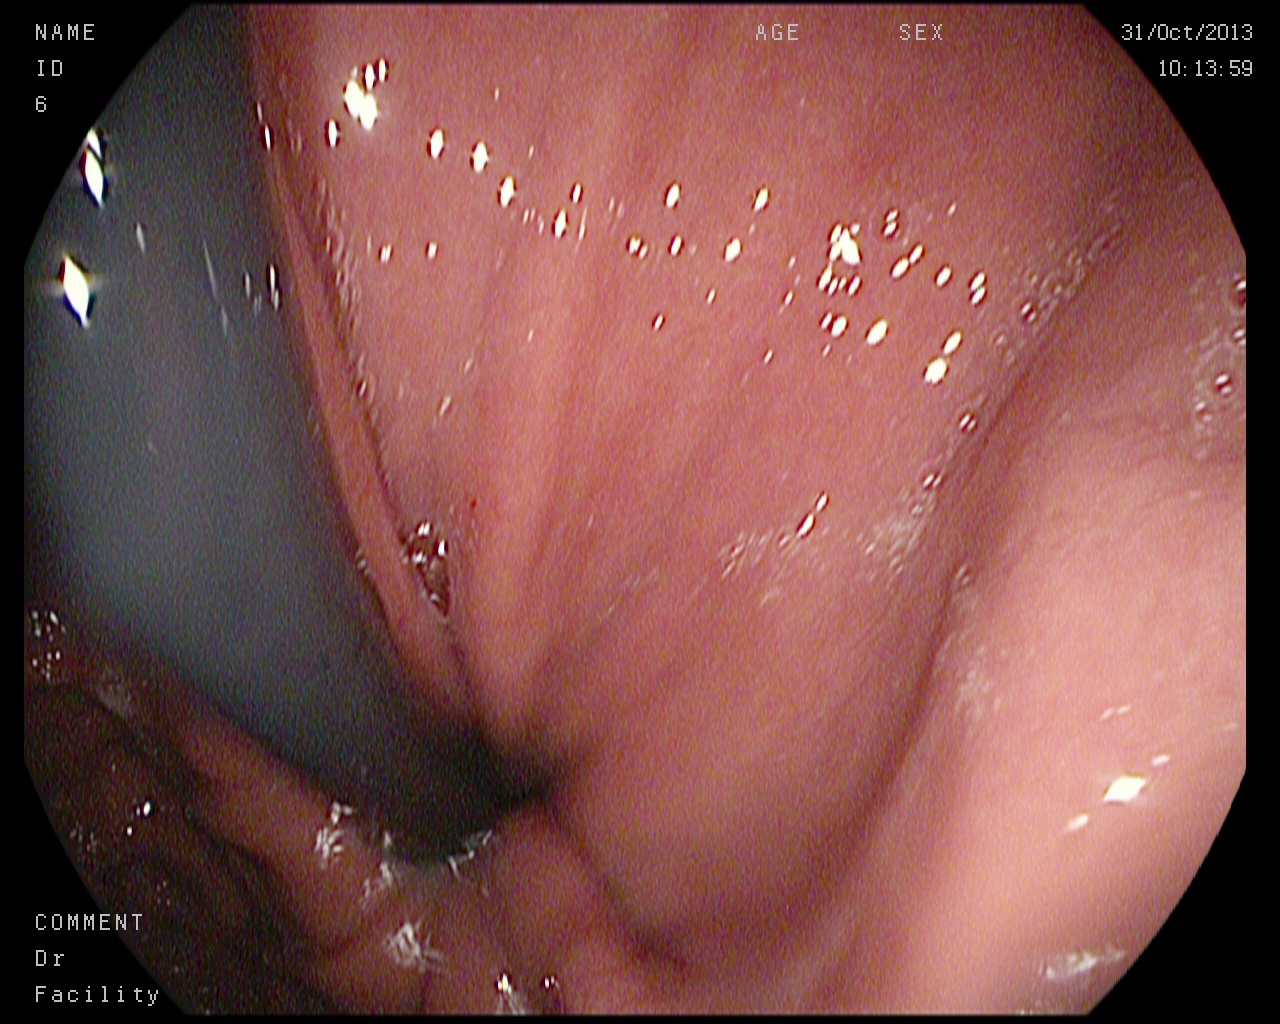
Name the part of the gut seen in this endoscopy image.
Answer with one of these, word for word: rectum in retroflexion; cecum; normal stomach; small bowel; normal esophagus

normal stomach